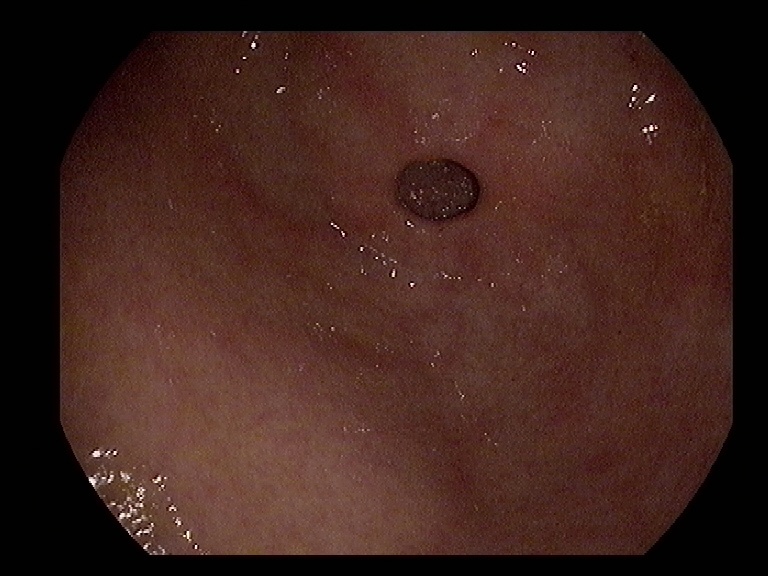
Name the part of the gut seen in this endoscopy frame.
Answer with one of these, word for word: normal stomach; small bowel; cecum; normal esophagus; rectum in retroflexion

normal stomach